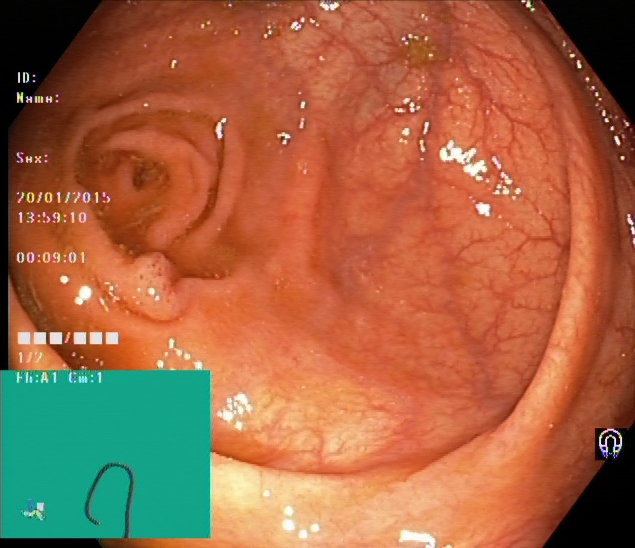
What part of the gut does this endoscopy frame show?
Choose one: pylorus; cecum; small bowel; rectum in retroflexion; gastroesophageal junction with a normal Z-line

cecum